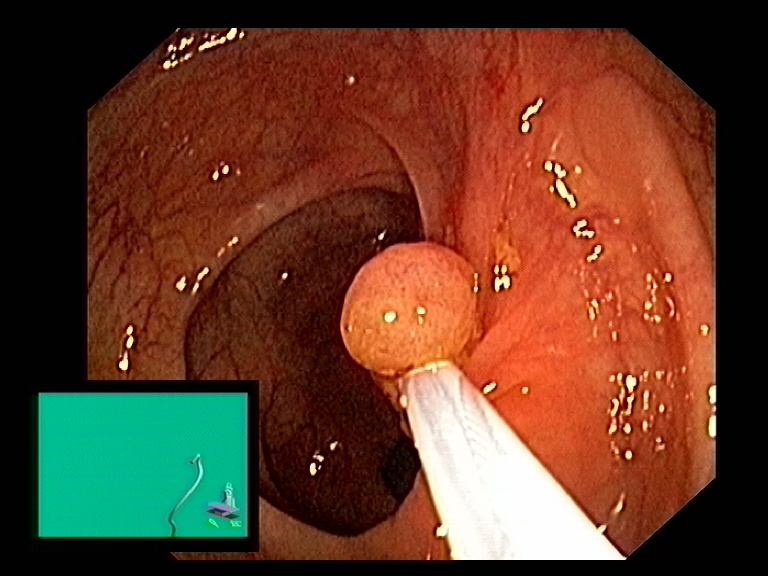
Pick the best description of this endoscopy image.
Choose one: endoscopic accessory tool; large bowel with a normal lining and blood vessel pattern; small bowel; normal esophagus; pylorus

endoscopic accessory tool